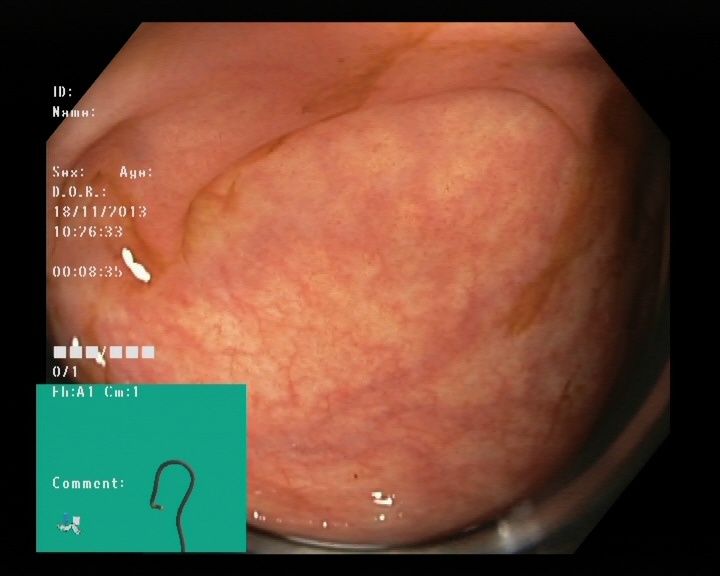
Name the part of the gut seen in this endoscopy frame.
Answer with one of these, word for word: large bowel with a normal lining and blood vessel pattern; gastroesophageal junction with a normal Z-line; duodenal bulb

large bowel with a normal lining and blood vessel pattern